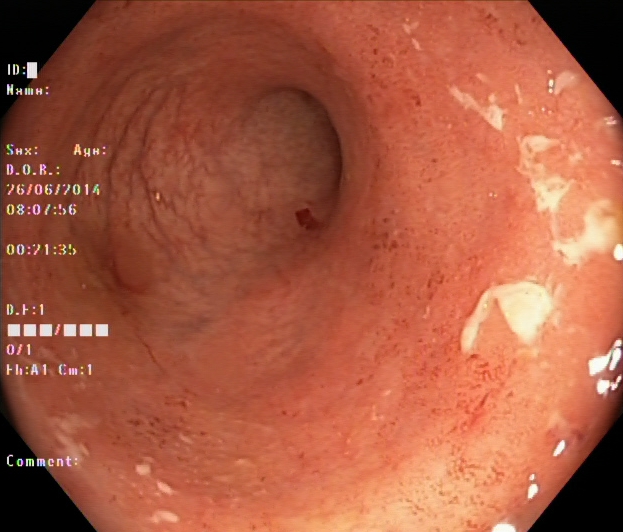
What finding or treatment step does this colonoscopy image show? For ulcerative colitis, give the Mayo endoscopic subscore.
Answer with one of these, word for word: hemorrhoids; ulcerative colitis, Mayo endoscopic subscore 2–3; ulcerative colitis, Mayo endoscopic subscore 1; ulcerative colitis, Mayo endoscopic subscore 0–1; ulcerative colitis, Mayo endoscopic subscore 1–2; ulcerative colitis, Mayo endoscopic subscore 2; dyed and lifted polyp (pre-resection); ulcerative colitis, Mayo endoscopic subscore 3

ulcerative colitis, Mayo endoscopic subscore 1